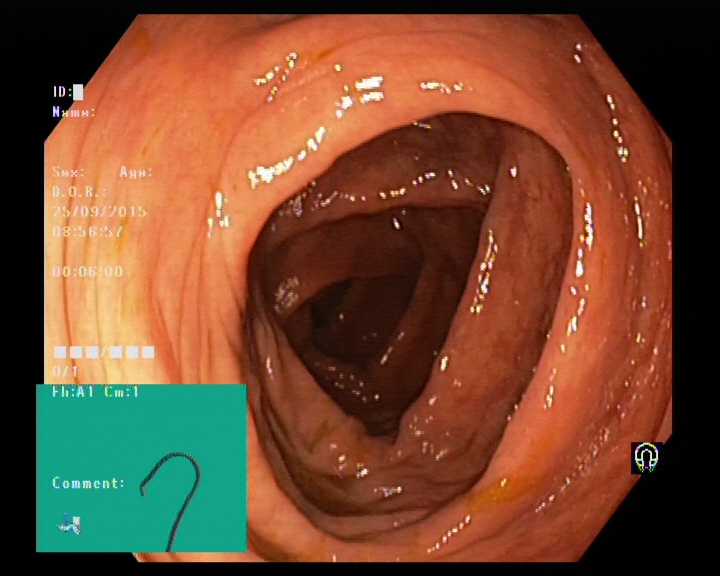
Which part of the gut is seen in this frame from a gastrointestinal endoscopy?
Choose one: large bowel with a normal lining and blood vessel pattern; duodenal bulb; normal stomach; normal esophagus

large bowel with a normal lining and blood vessel pattern